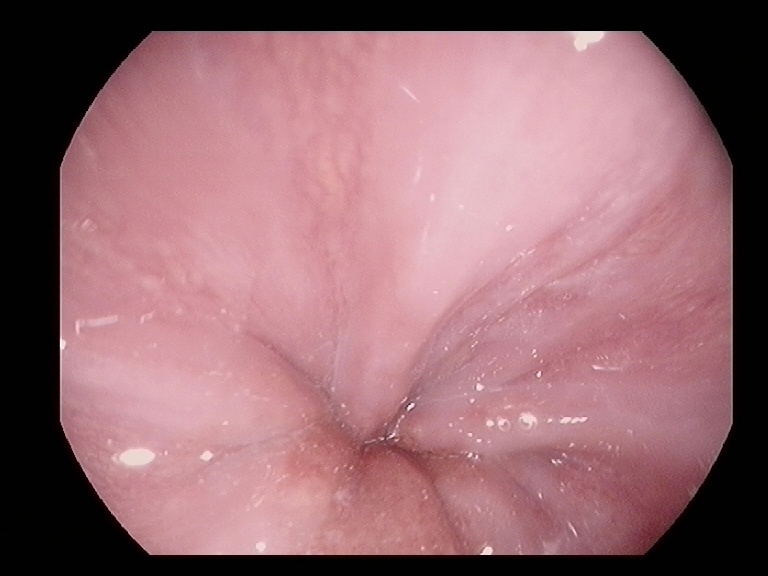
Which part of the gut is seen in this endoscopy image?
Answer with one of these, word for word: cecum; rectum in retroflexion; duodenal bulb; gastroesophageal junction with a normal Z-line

gastroesophageal junction with a normal Z-line